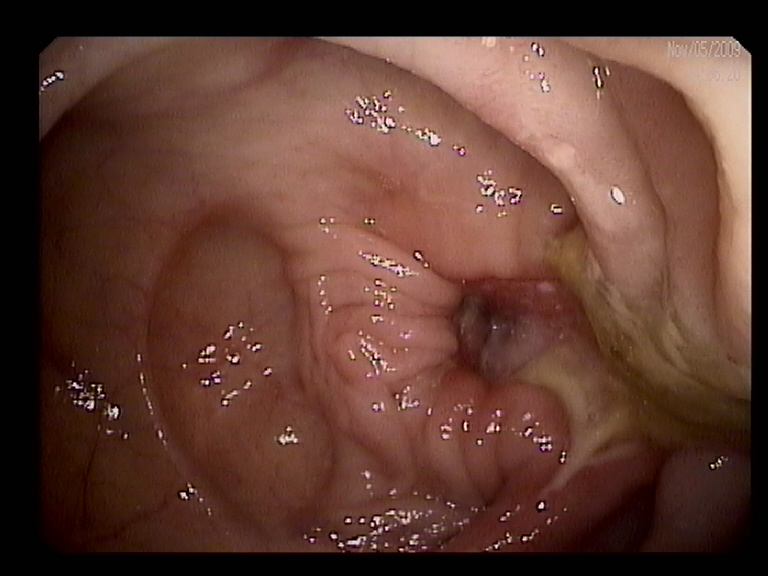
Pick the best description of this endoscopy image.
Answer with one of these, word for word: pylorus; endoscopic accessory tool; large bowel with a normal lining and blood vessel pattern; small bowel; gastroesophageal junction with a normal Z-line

large bowel with a normal lining and blood vessel pattern